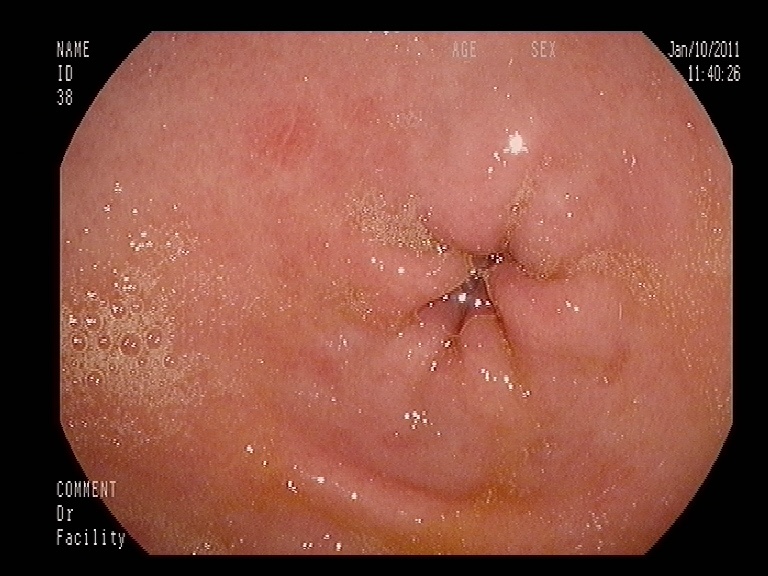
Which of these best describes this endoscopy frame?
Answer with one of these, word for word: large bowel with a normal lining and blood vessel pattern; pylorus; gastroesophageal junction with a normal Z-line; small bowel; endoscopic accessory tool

pylorus